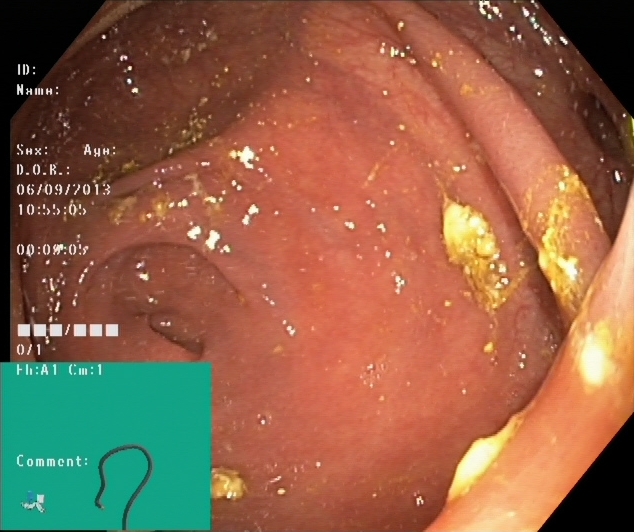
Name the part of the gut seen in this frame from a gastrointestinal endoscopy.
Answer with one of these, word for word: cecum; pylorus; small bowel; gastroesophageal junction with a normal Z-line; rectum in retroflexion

cecum